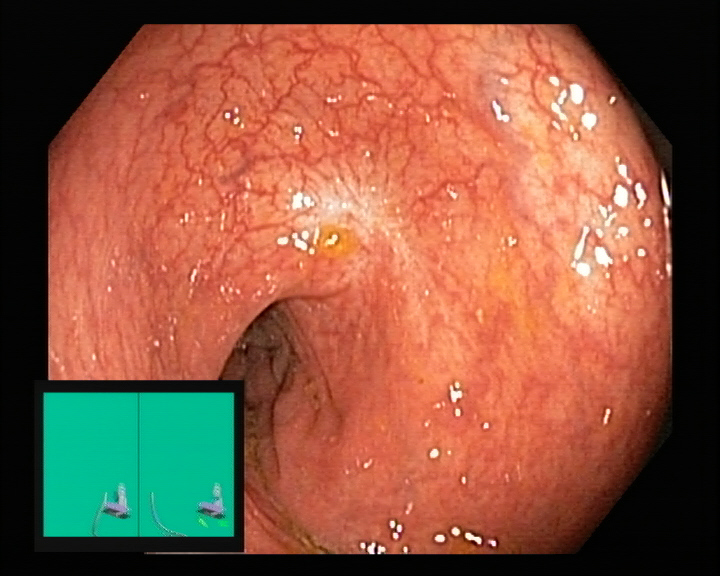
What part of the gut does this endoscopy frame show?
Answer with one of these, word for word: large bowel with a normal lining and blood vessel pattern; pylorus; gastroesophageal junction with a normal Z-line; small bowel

large bowel with a normal lining and blood vessel pattern